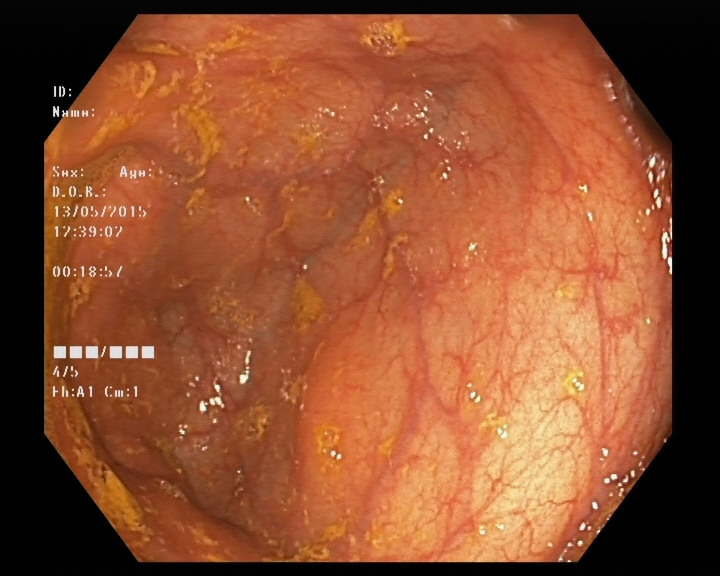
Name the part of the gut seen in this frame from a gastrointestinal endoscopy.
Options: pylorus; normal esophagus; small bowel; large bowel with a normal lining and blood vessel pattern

large bowel with a normal lining and blood vessel pattern